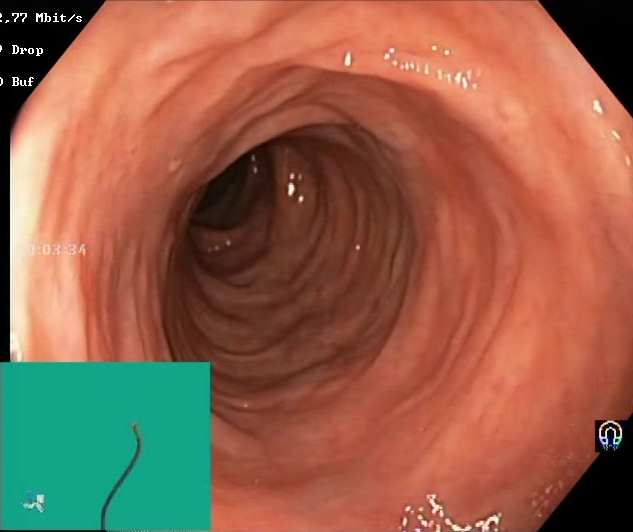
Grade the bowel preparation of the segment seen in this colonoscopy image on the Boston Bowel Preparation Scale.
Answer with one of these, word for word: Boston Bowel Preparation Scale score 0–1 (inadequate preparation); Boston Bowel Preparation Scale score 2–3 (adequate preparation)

Boston Bowel Preparation Scale score 2–3 (adequate preparation)